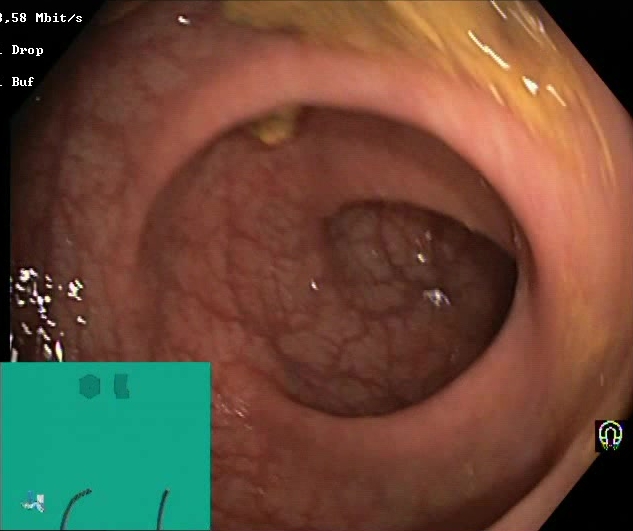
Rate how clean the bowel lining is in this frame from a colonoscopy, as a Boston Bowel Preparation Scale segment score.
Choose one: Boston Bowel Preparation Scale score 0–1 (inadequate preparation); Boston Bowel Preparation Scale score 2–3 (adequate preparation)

Boston Bowel Preparation Scale score 2–3 (adequate preparation)